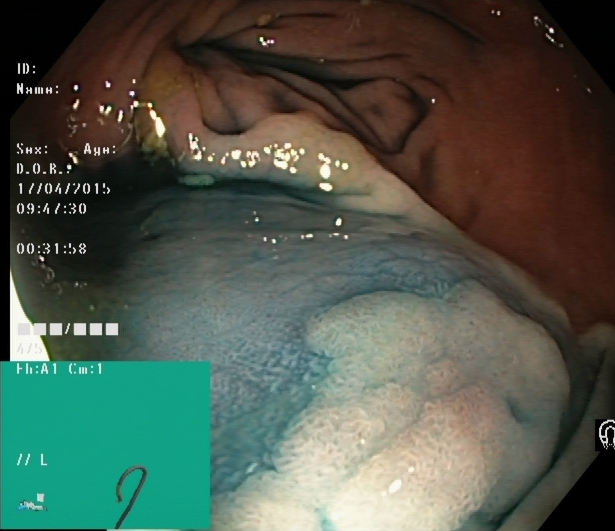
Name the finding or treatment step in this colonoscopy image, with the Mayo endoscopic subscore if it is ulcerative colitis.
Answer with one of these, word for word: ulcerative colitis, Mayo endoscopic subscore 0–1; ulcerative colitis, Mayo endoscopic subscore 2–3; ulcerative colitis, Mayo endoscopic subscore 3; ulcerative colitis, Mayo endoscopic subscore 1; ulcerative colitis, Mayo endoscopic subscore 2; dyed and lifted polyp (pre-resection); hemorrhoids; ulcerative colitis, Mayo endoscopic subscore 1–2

dyed and lifted polyp (pre-resection)